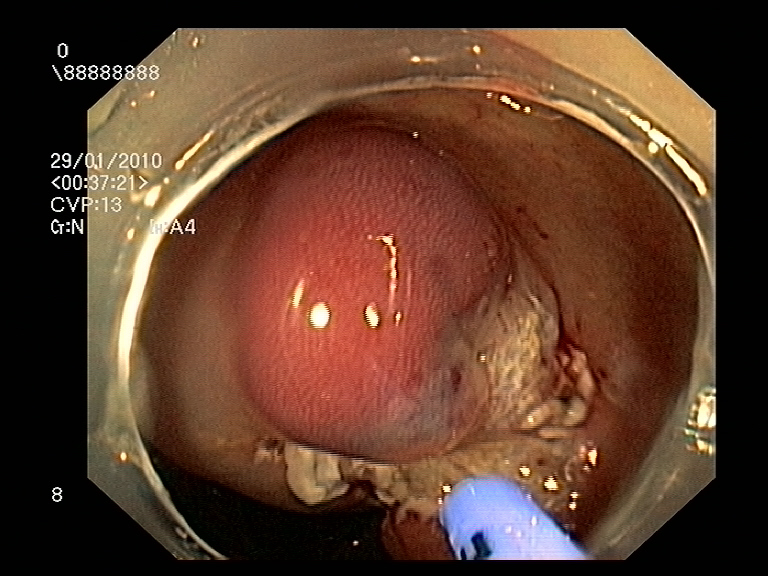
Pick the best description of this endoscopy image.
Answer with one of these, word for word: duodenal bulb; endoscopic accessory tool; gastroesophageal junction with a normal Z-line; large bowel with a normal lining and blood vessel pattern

endoscopic accessory tool